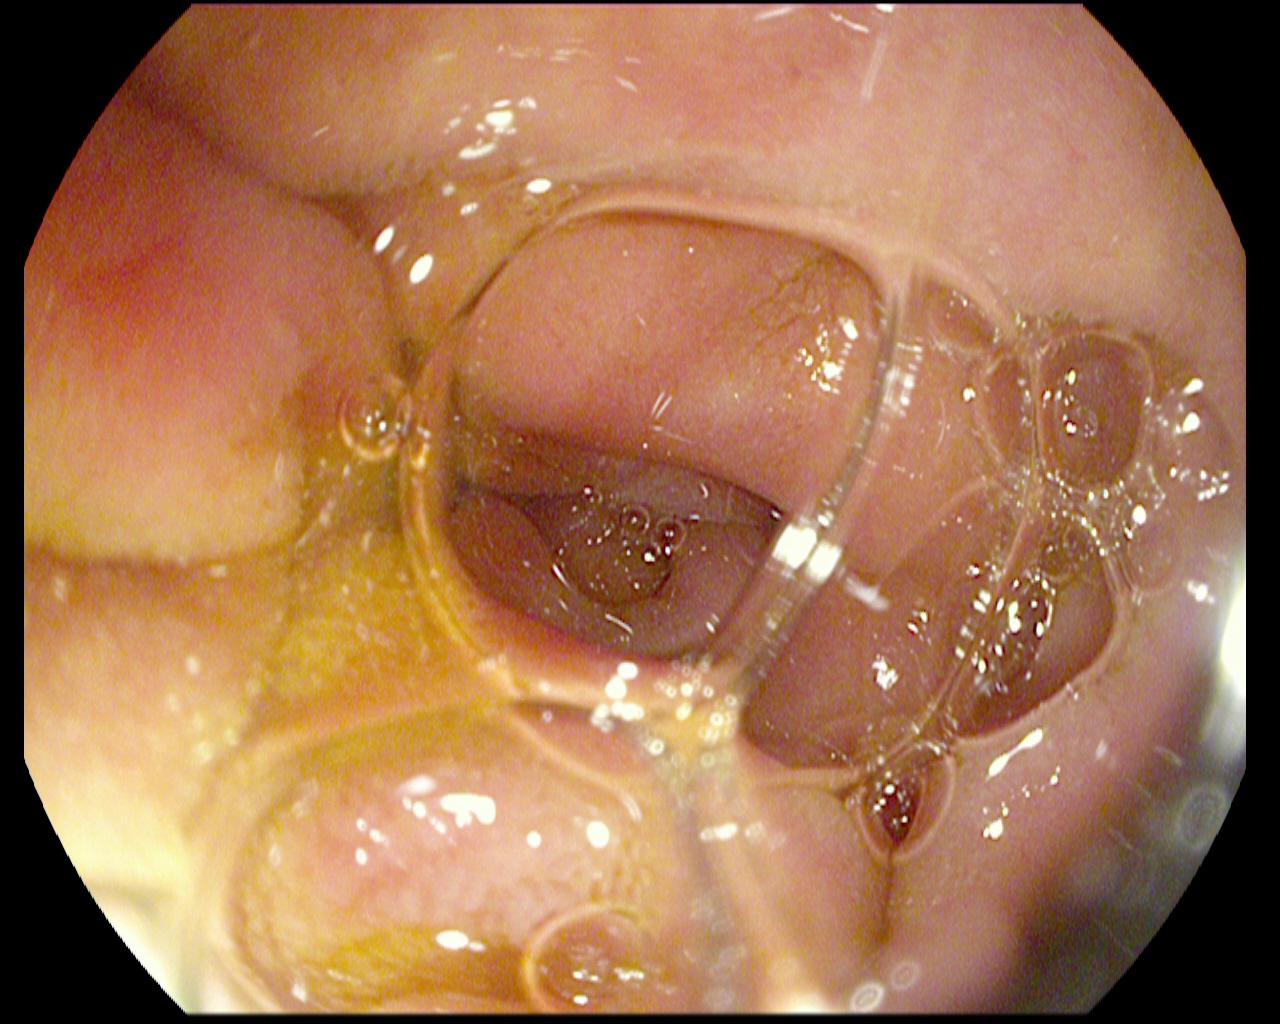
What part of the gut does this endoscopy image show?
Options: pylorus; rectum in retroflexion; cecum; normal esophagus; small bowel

small bowel